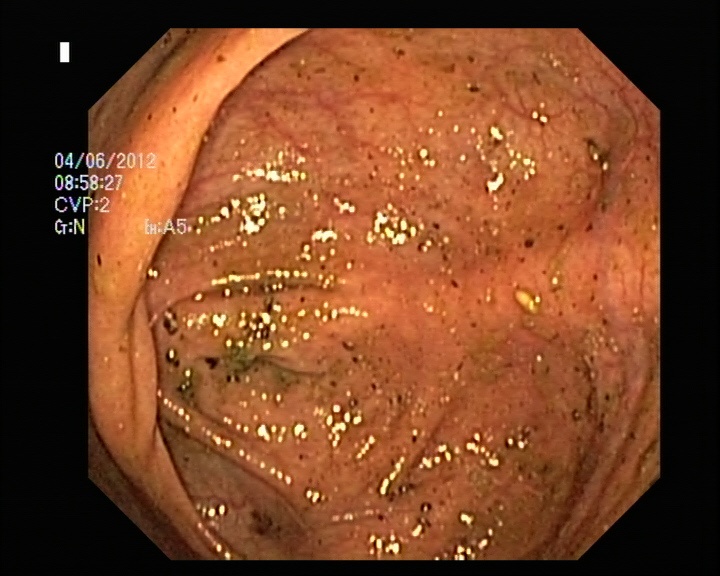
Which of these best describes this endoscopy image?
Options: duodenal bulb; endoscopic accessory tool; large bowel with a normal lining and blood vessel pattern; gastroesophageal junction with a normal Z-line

large bowel with a normal lining and blood vessel pattern